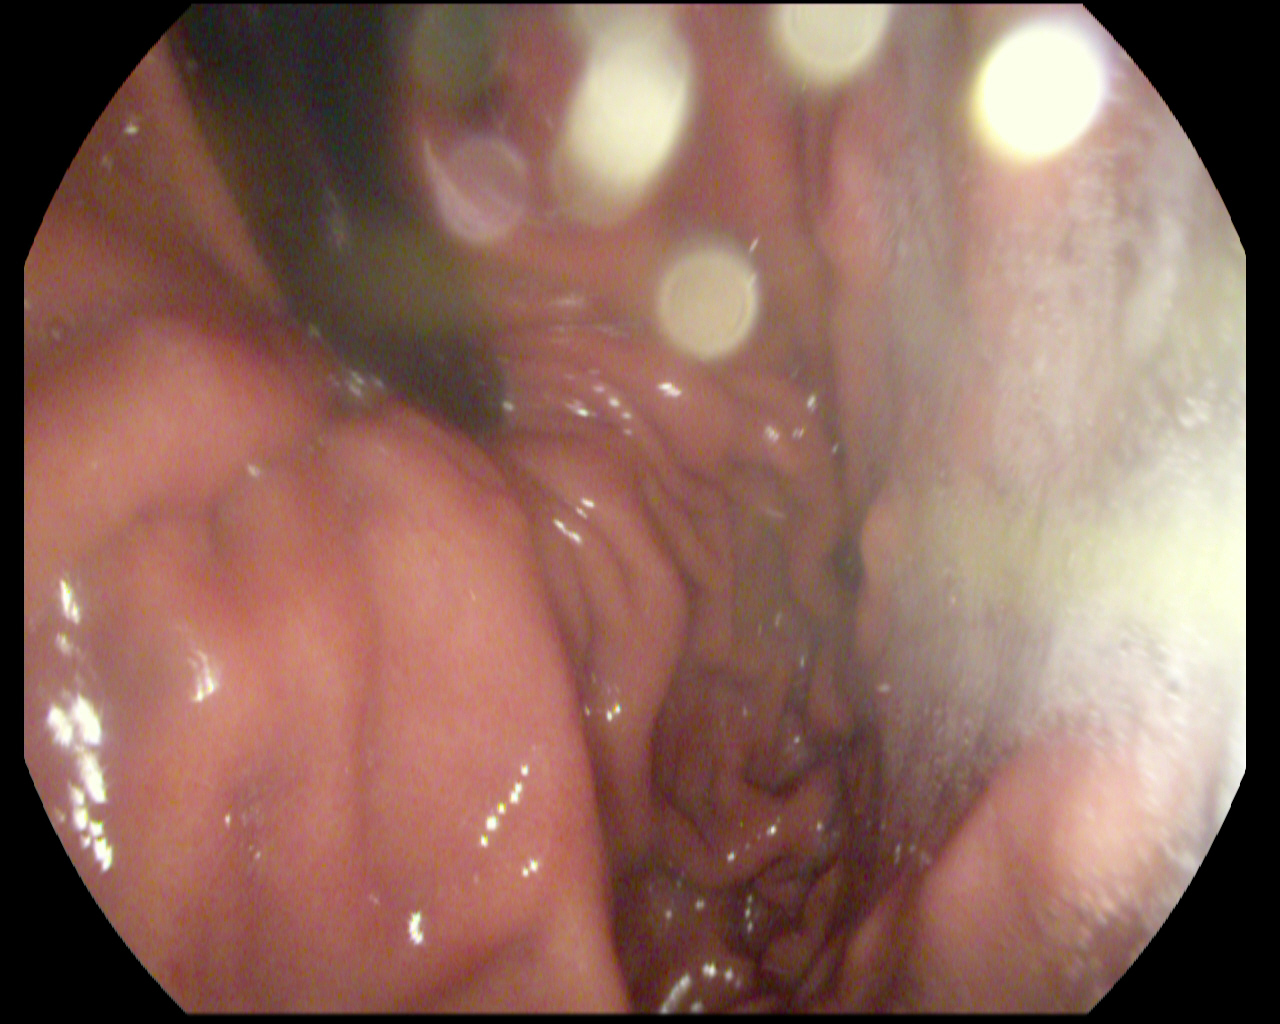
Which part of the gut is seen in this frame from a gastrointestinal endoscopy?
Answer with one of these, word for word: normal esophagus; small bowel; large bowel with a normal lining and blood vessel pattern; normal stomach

normal stomach